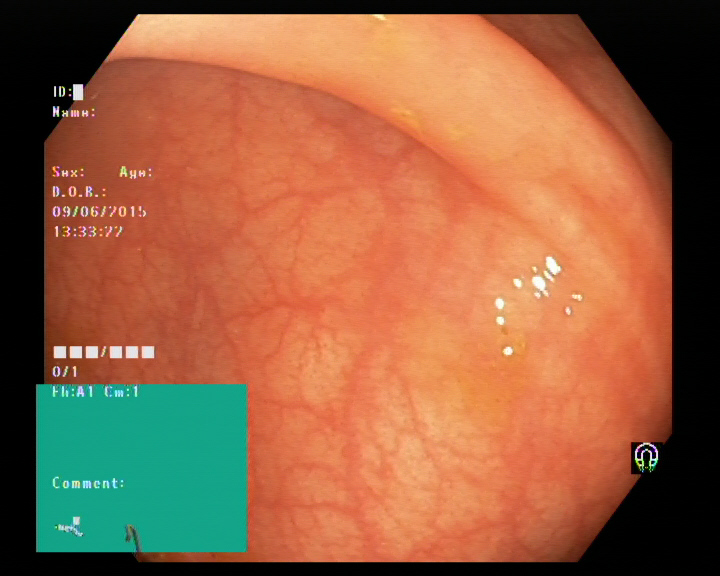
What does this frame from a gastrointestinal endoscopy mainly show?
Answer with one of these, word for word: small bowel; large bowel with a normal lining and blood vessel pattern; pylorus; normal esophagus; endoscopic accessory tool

large bowel with a normal lining and blood vessel pattern